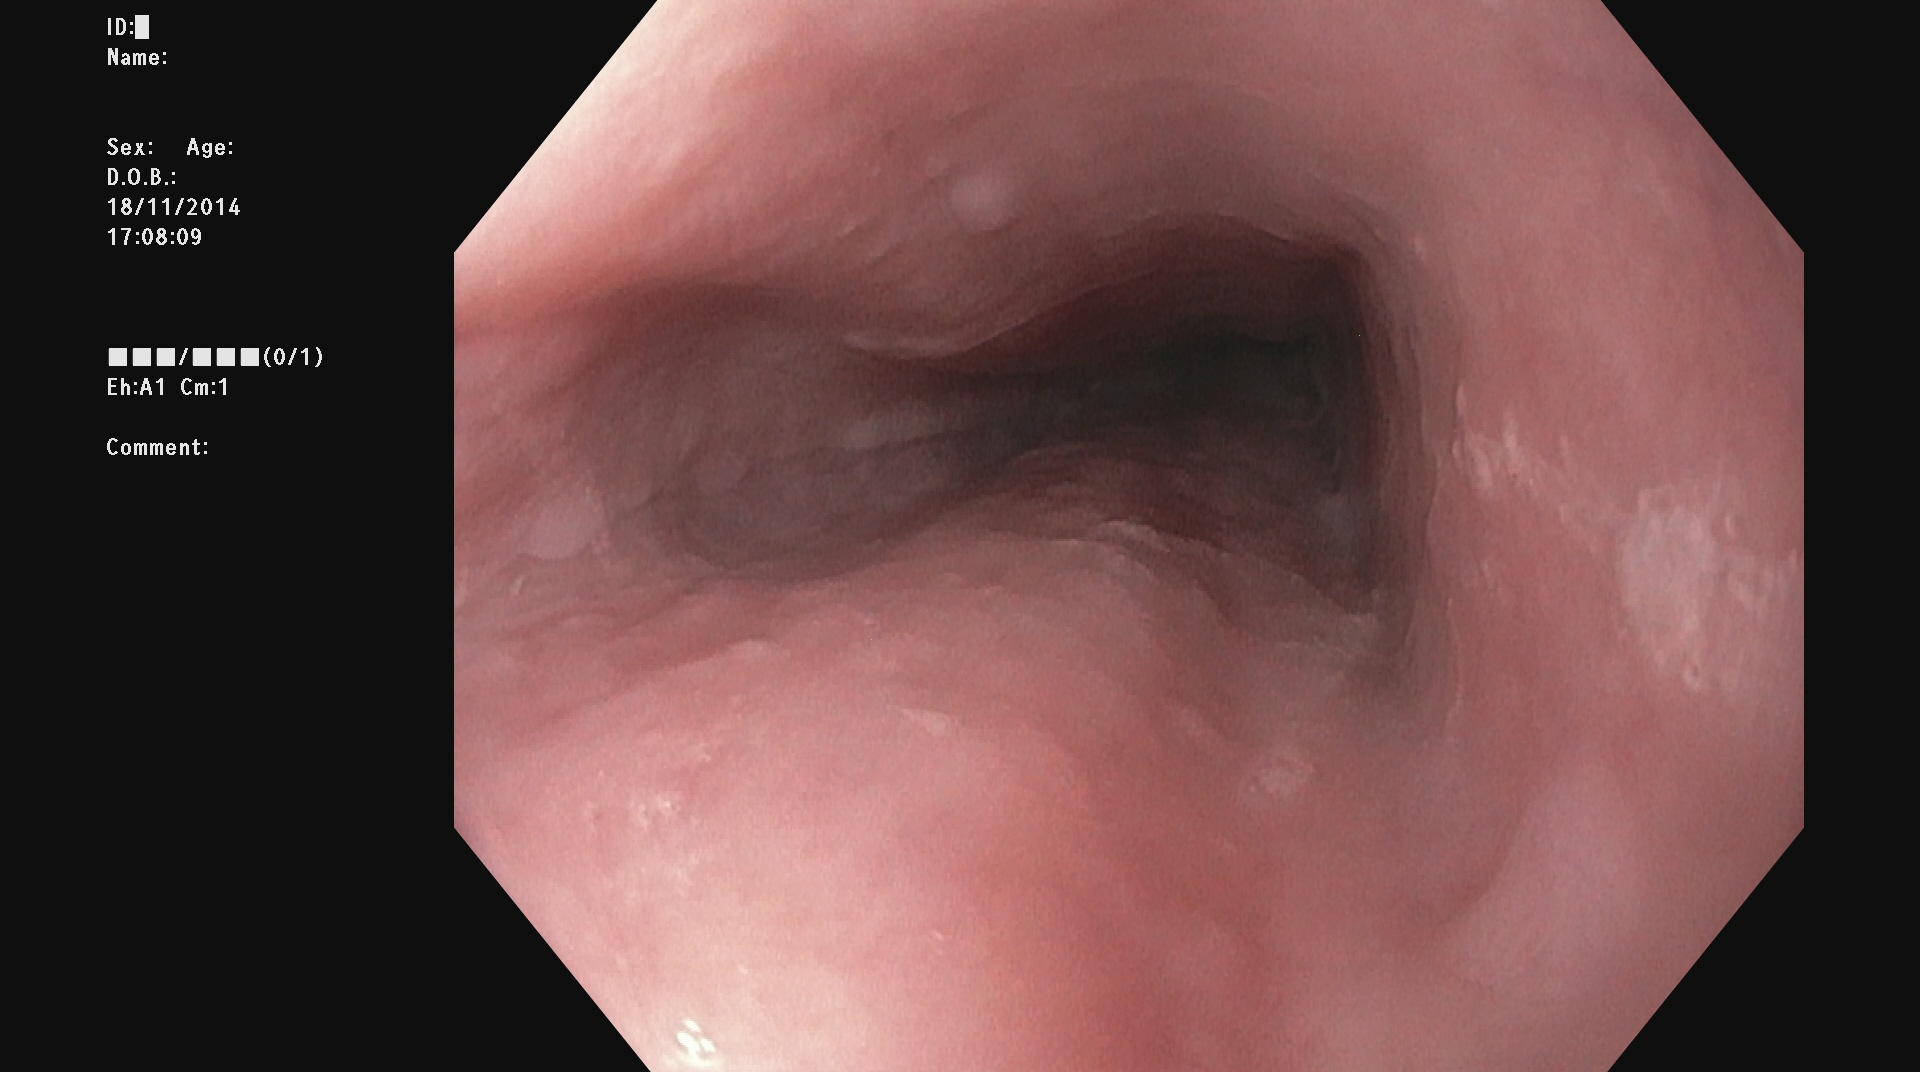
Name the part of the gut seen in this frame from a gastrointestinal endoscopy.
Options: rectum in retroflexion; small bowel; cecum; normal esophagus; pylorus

normal esophagus